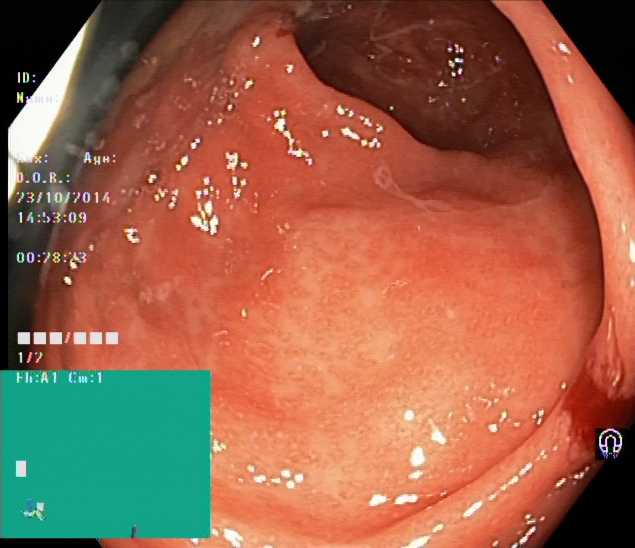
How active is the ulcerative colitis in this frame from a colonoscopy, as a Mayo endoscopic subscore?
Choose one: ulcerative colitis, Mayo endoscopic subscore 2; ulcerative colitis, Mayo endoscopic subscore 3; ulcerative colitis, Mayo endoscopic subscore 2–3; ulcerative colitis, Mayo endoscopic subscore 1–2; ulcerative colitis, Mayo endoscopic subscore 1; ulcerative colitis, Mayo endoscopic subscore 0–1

ulcerative colitis, Mayo endoscopic subscore 2